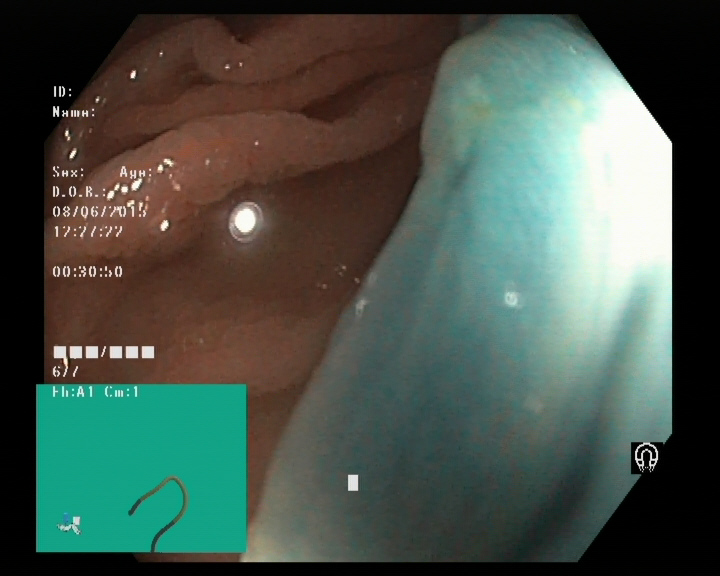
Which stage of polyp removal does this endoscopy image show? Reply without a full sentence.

dyed and lifted polyp (pre-resection)